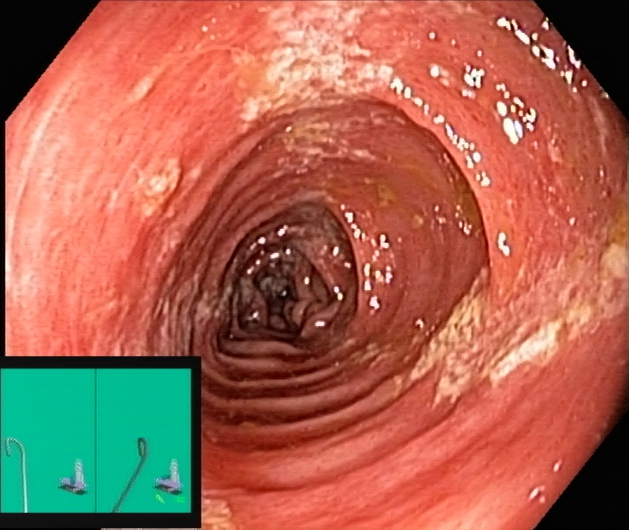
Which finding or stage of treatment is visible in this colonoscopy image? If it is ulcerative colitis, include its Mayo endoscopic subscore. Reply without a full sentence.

ulcerative colitis, Mayo endoscopic subscore 2